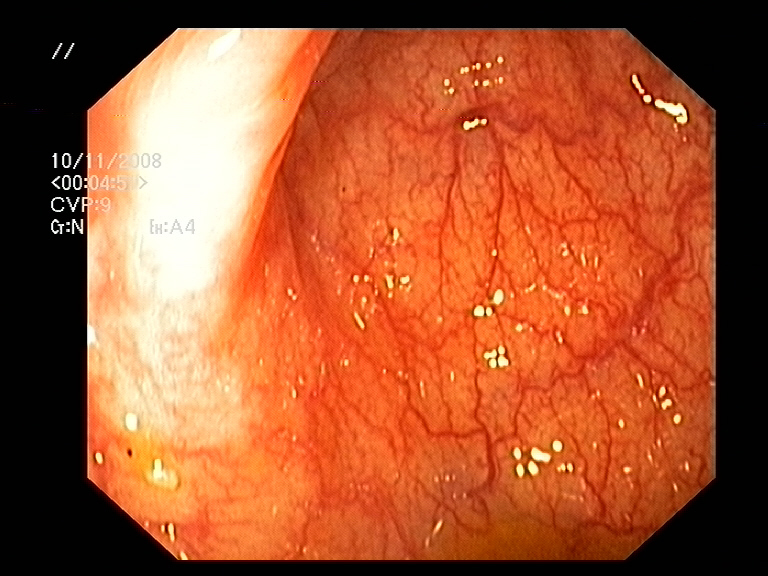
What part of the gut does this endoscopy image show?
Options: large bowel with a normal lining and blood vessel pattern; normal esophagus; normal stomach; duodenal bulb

large bowel with a normal lining and blood vessel pattern